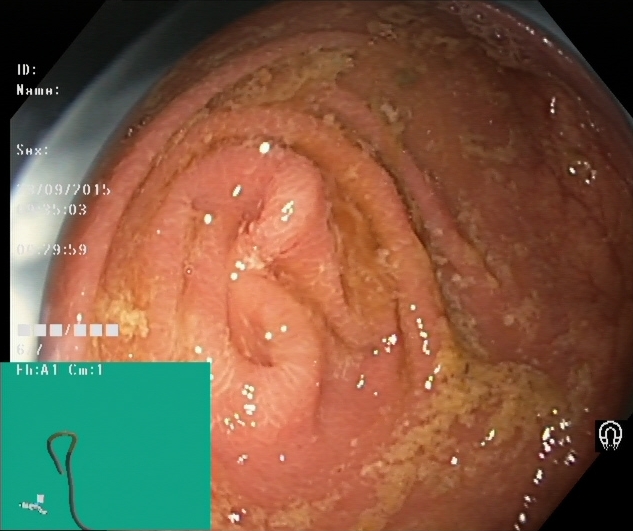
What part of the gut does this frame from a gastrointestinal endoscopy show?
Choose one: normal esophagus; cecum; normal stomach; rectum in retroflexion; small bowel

cecum